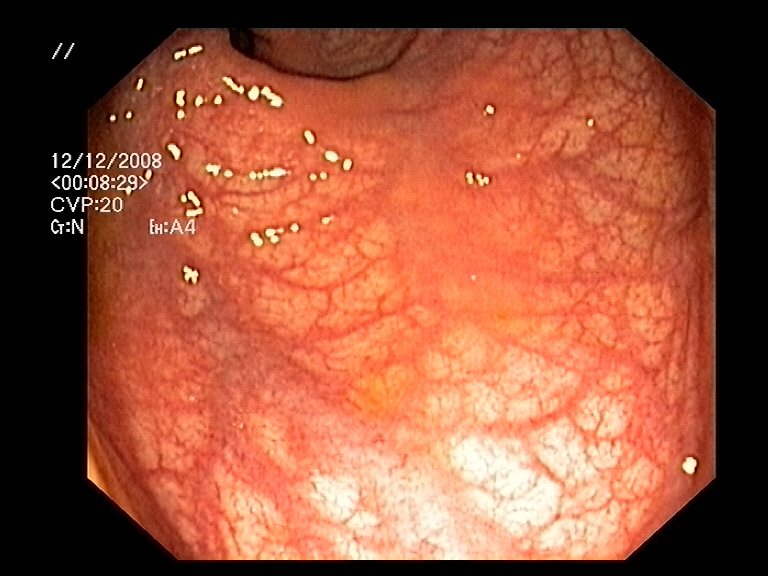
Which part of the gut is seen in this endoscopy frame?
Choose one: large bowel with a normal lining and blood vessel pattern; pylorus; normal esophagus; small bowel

large bowel with a normal lining and blood vessel pattern